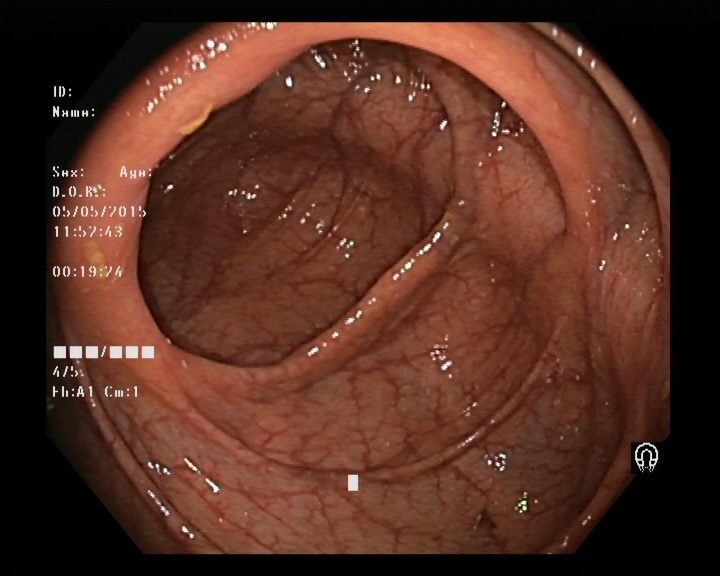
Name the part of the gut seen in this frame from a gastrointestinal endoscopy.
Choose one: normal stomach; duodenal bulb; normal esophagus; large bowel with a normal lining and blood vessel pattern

large bowel with a normal lining and blood vessel pattern